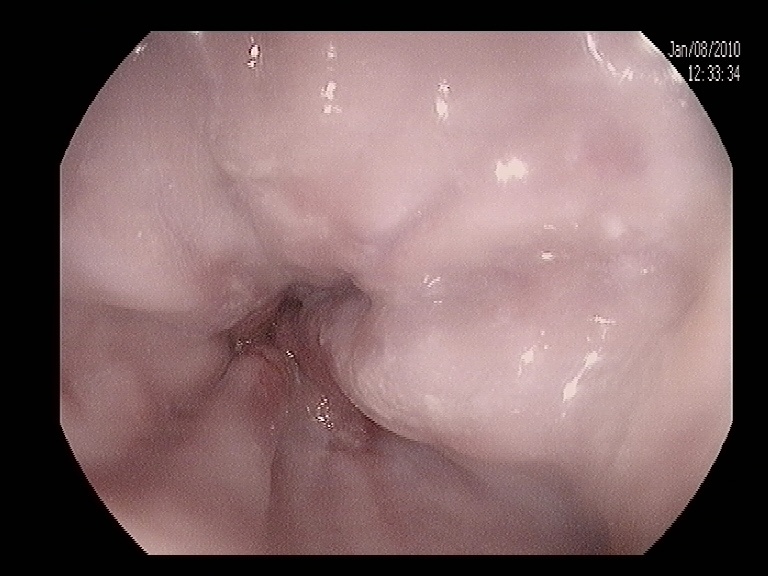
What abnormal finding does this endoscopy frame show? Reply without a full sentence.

esophagitis